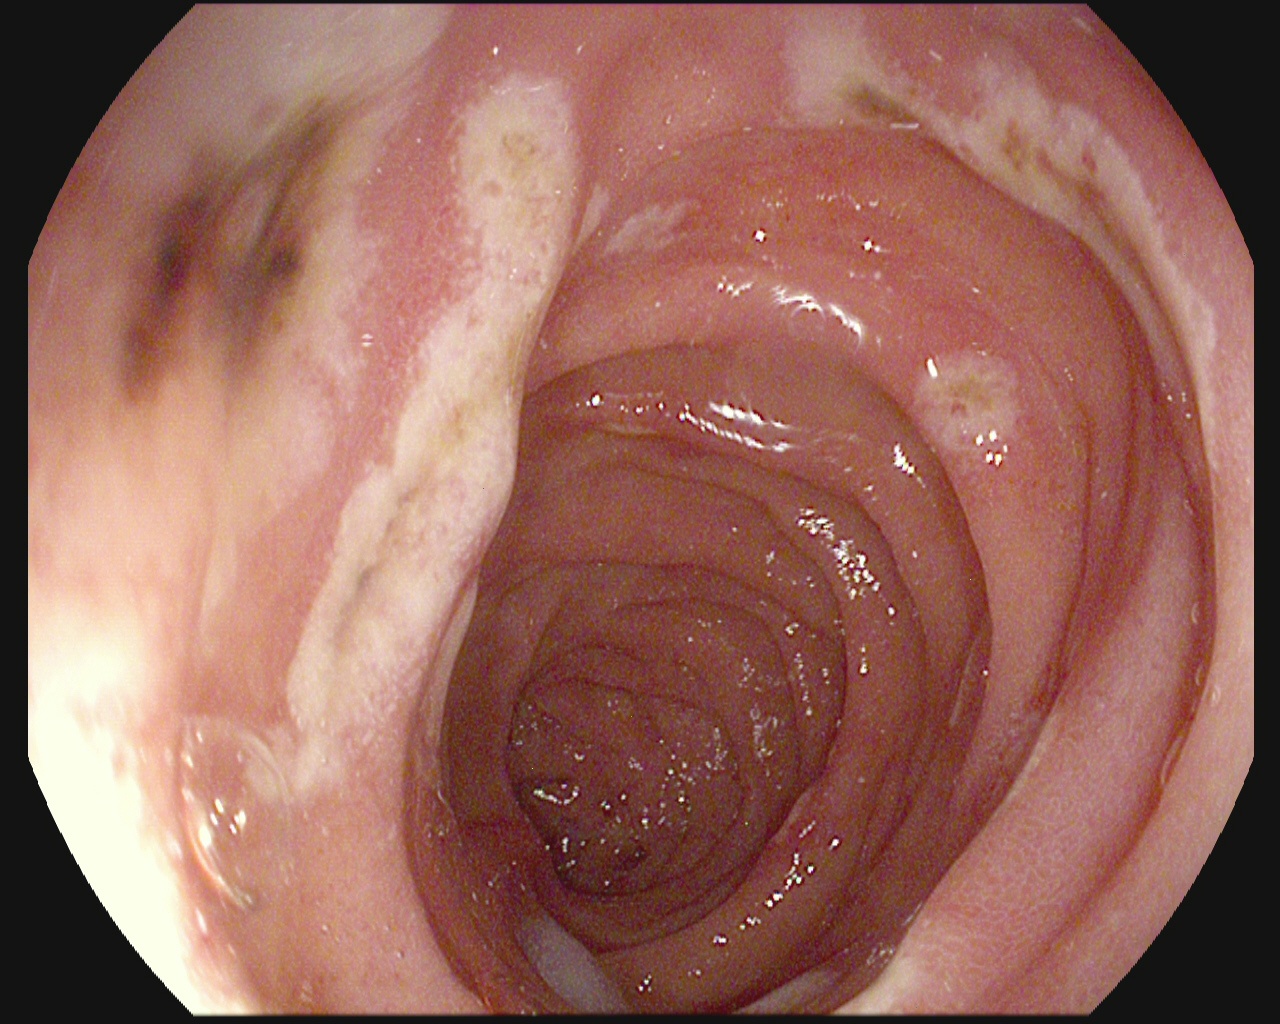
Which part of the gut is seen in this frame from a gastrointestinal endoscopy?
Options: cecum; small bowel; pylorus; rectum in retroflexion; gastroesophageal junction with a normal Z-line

small bowel